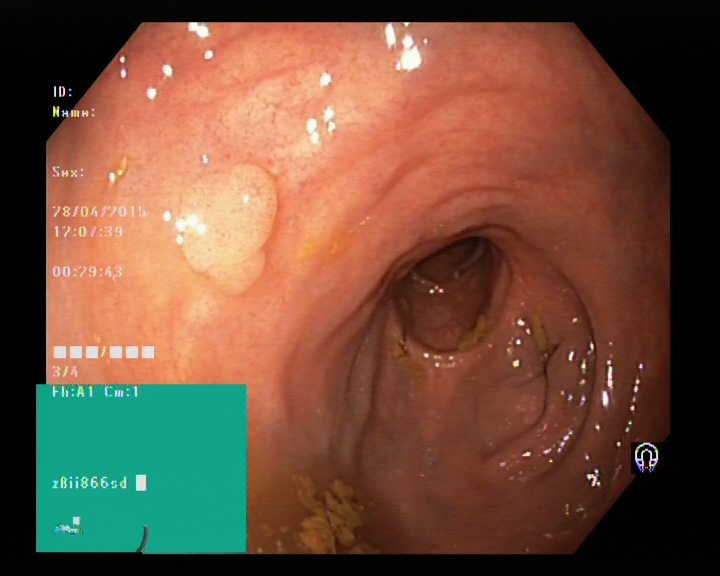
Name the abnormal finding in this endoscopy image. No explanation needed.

colon polyp